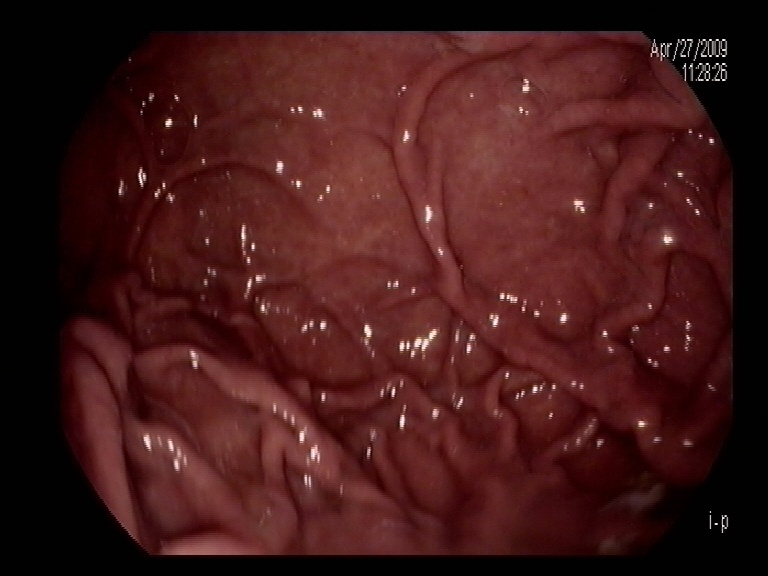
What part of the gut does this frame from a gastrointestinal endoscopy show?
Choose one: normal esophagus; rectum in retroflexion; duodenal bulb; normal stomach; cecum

normal stomach